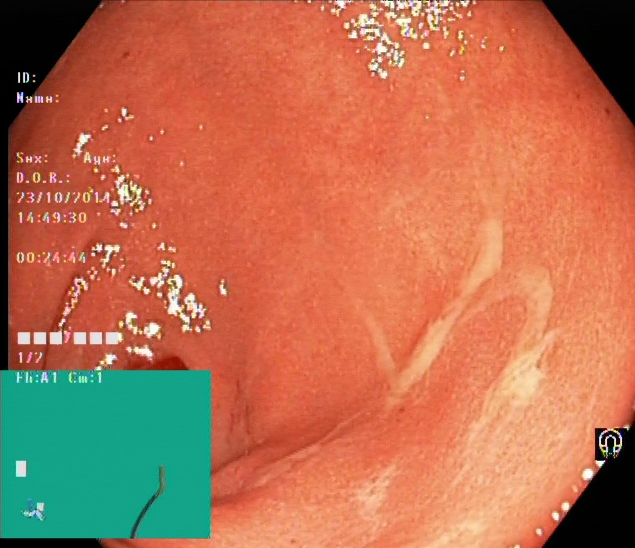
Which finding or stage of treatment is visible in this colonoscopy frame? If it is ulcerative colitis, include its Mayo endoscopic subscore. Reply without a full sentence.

ulcerative colitis, Mayo endoscopic subscore 2